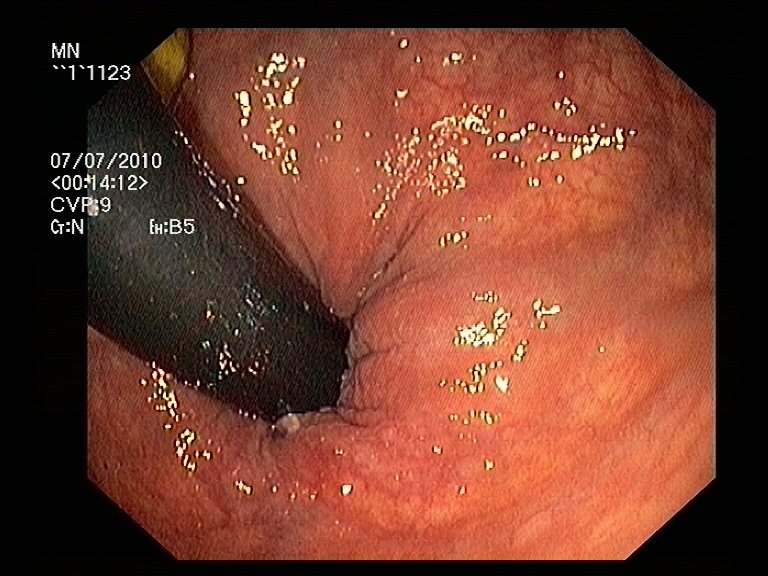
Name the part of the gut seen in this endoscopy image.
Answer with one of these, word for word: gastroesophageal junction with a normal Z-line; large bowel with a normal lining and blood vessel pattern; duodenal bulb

large bowel with a normal lining and blood vessel pattern